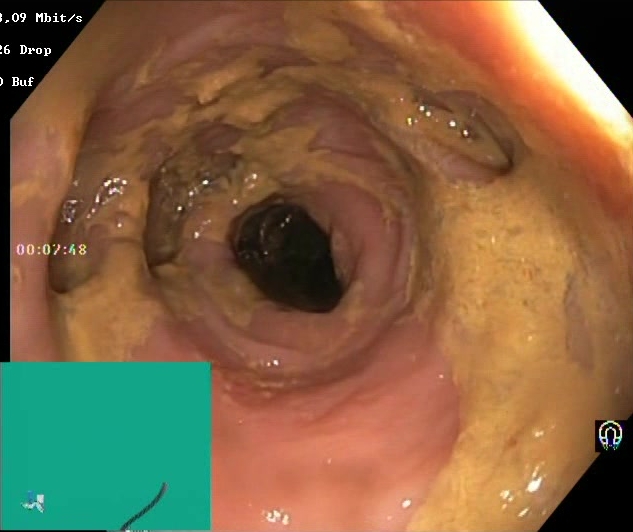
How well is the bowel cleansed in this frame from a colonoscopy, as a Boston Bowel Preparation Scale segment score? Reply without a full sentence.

Boston Bowel Preparation Scale score 0–1 (inadequate preparation)